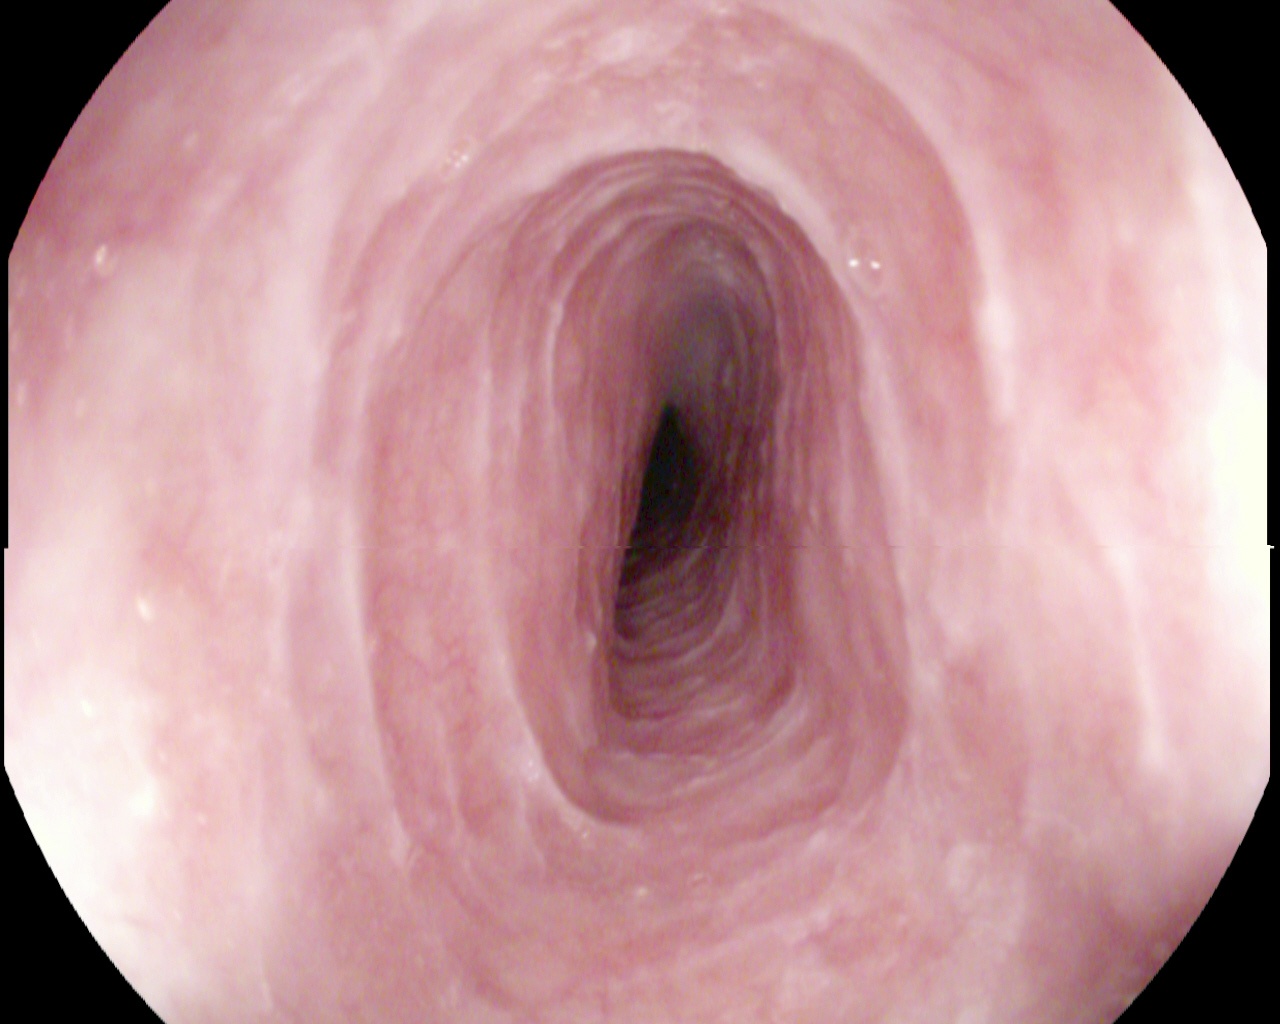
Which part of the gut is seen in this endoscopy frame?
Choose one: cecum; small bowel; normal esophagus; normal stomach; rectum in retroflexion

normal esophagus